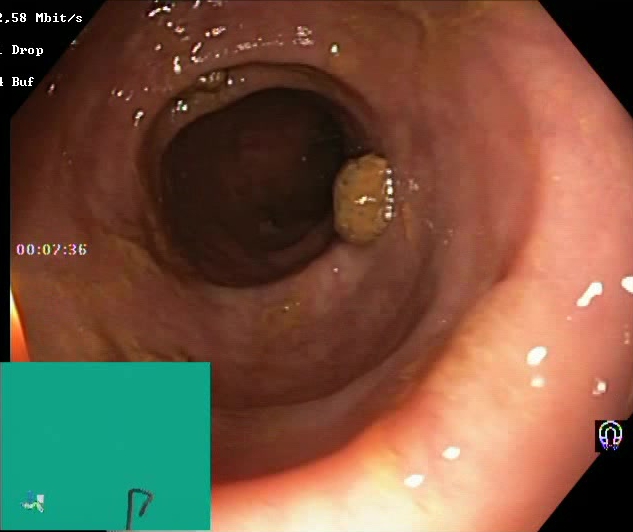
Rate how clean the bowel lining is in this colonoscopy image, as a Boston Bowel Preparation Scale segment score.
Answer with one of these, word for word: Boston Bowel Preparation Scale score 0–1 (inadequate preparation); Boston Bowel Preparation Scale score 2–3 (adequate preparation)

Boston Bowel Preparation Scale score 2–3 (adequate preparation)